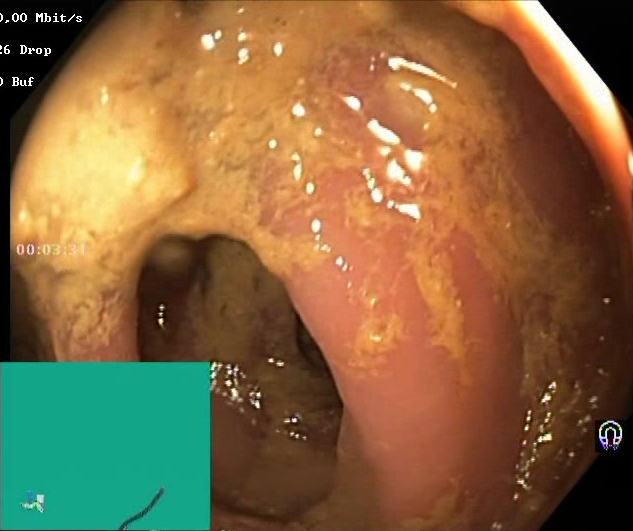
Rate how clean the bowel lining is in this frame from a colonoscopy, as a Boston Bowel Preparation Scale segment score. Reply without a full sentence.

Boston Bowel Preparation Scale score 0–1 (inadequate preparation)